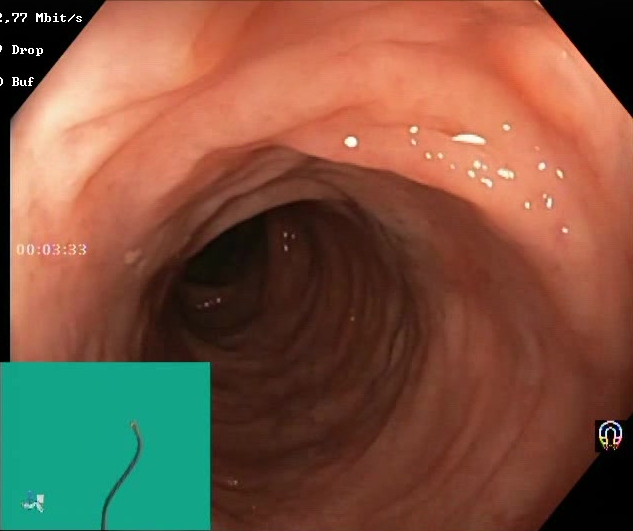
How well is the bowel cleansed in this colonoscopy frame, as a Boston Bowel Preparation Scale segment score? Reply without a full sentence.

Boston Bowel Preparation Scale score 2–3 (adequate preparation)